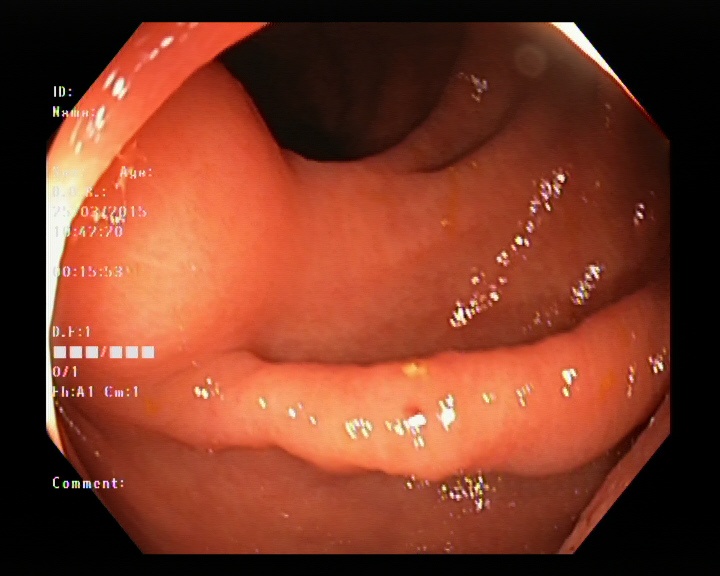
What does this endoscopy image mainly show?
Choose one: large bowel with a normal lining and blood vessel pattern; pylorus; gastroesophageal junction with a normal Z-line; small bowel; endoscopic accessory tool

large bowel with a normal lining and blood vessel pattern